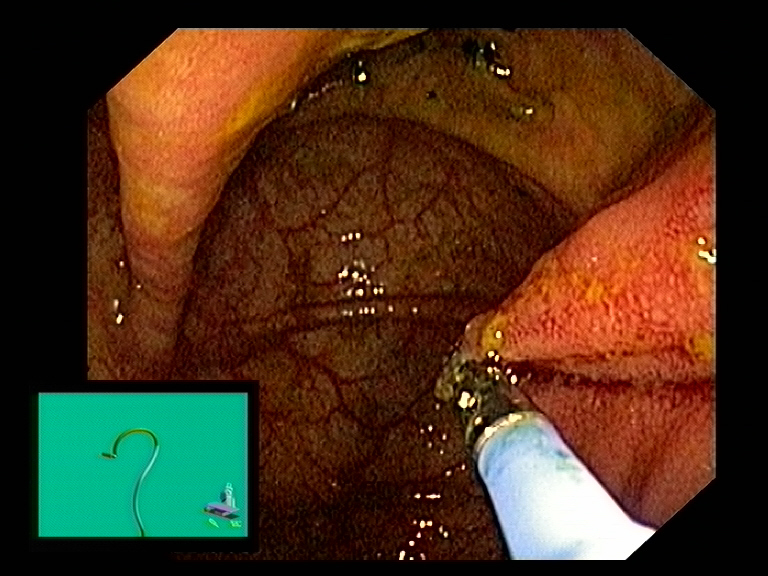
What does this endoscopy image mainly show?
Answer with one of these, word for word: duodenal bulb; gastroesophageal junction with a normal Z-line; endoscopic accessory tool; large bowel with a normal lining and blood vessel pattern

endoscopic accessory tool